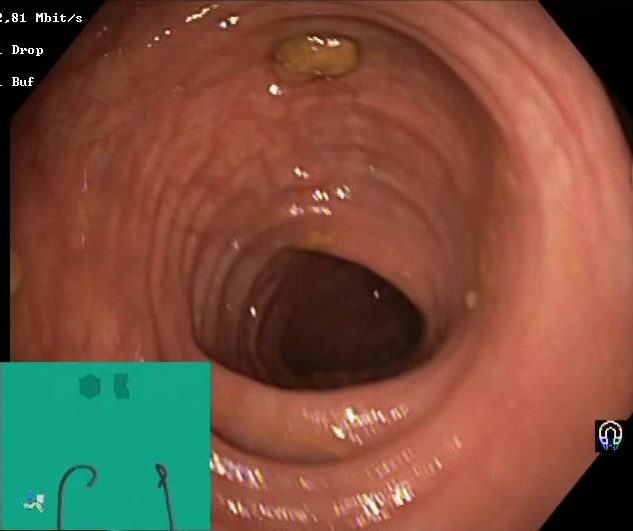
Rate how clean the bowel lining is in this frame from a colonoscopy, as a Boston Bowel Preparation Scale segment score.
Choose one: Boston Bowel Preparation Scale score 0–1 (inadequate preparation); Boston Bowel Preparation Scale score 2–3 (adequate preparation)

Boston Bowel Preparation Scale score 2–3 (adequate preparation)